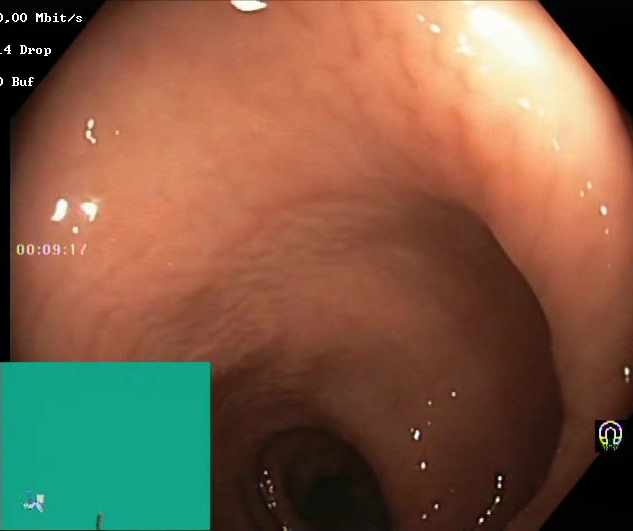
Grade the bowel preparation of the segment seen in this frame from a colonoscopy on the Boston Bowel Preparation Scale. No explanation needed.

Boston Bowel Preparation Scale score 2–3 (adequate preparation)